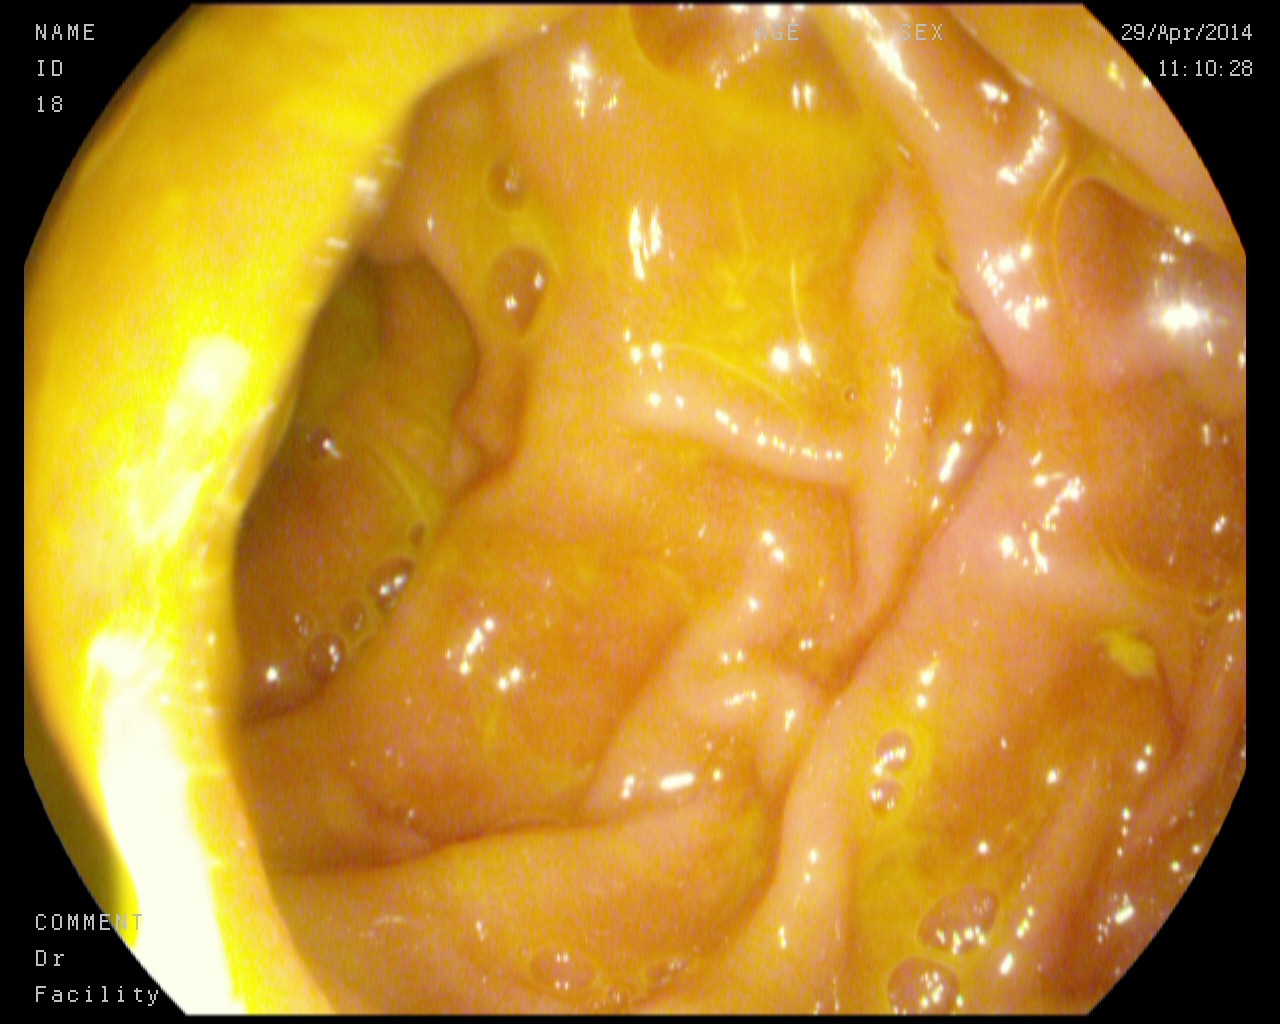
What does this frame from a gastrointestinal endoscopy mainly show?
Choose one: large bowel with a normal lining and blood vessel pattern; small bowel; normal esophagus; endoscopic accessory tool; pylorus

small bowel